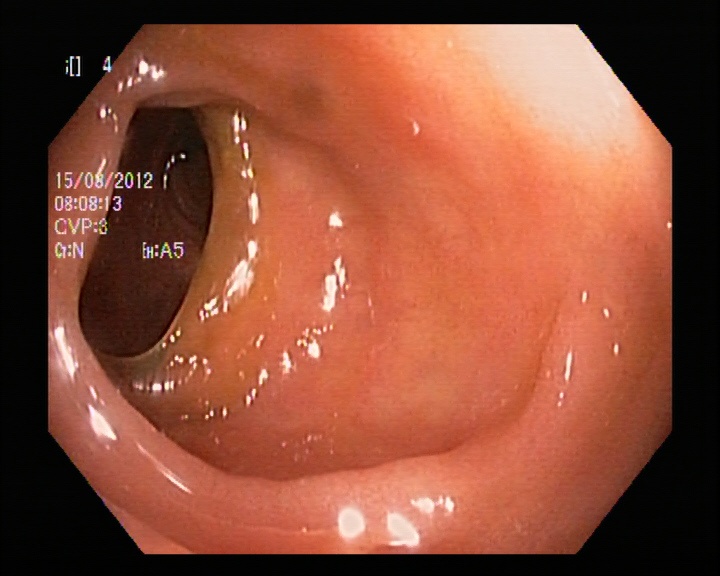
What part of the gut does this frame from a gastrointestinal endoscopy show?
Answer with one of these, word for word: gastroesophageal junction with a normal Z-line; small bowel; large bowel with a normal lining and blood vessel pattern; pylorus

large bowel with a normal lining and blood vessel pattern